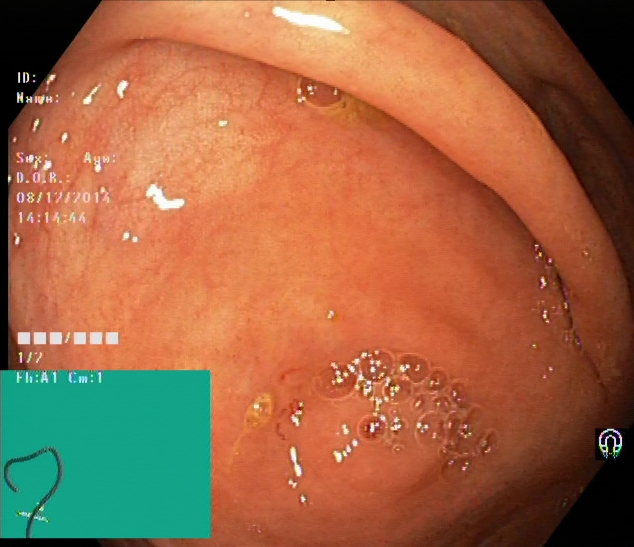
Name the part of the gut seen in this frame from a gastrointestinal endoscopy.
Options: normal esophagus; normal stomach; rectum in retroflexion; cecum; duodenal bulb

cecum